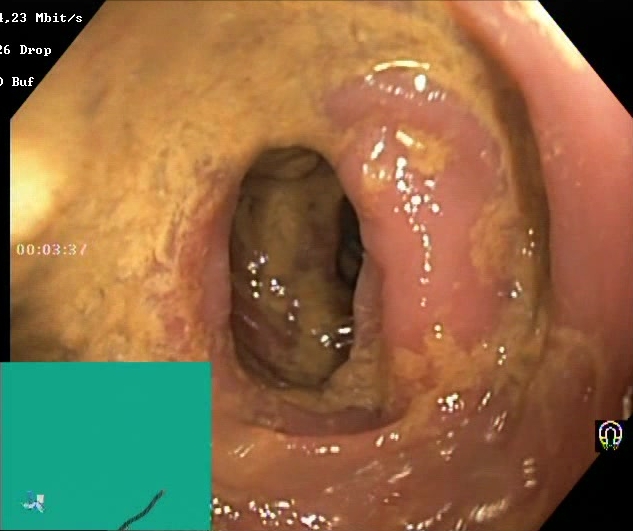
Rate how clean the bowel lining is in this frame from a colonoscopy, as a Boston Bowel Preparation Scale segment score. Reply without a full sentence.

Boston Bowel Preparation Scale score 0–1 (inadequate preparation)